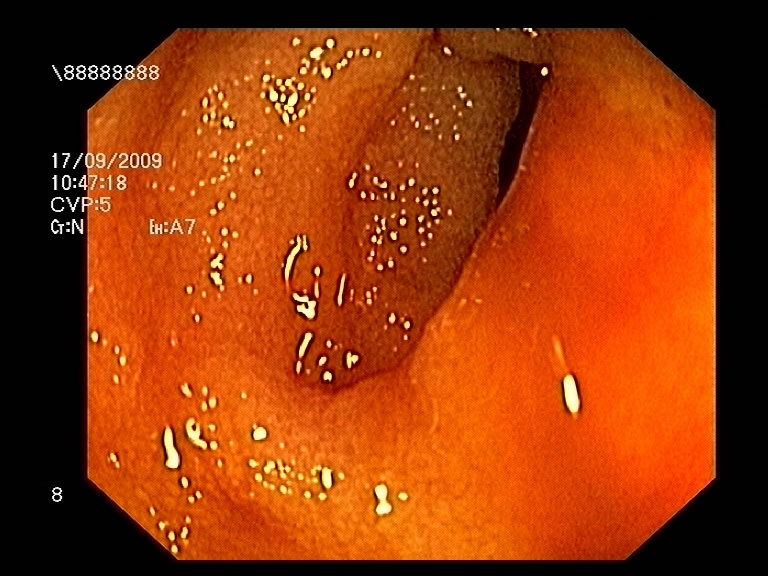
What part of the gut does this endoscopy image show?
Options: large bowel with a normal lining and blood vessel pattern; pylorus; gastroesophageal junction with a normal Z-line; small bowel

small bowel